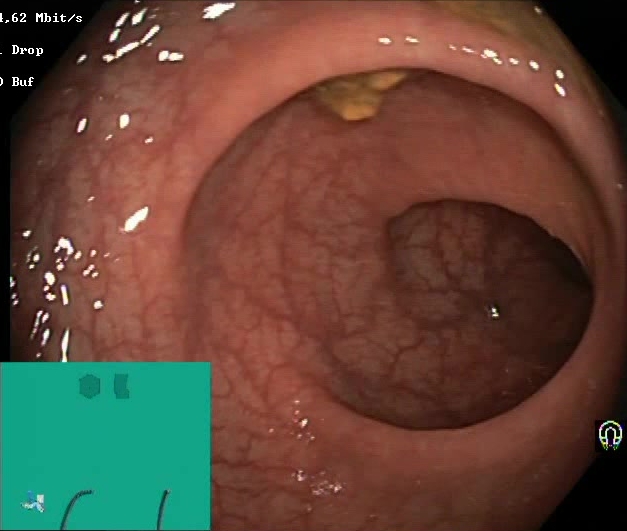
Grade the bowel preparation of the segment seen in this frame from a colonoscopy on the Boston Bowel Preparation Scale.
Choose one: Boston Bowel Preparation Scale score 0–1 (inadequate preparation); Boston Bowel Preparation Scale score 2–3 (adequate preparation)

Boston Bowel Preparation Scale score 2–3 (adequate preparation)